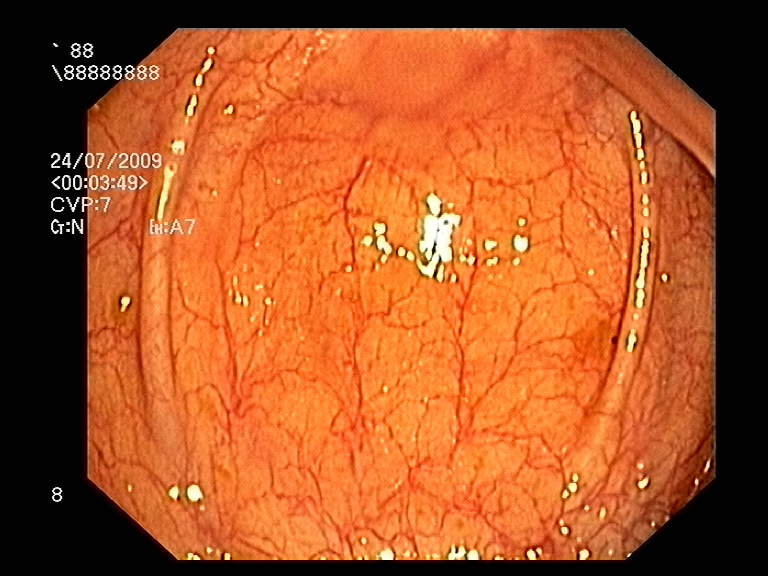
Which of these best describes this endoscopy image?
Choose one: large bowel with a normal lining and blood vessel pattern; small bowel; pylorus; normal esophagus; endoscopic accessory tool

large bowel with a normal lining and blood vessel pattern